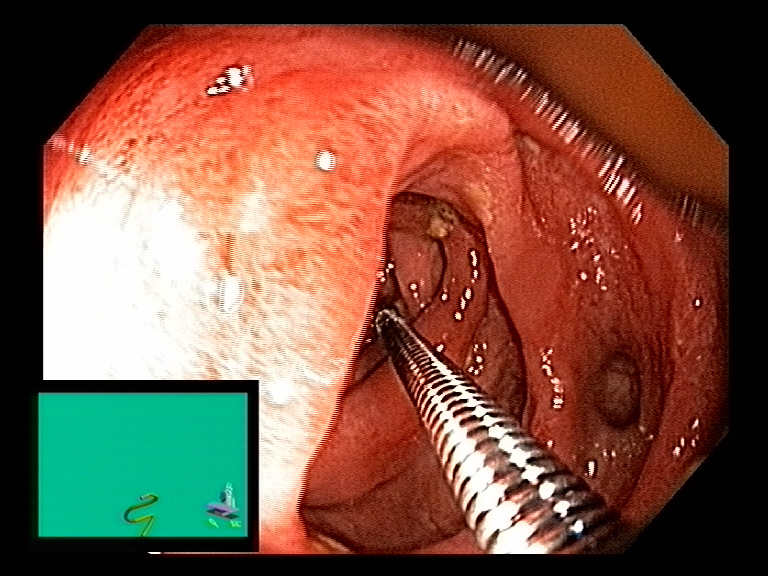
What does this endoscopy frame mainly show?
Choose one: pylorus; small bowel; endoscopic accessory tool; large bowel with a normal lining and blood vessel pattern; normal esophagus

endoscopic accessory tool